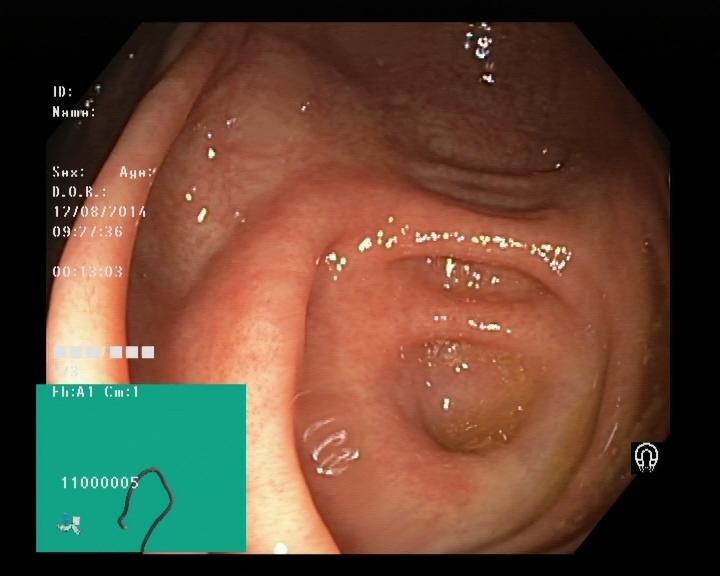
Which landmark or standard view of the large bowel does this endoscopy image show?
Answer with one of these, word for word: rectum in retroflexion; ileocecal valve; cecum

cecum